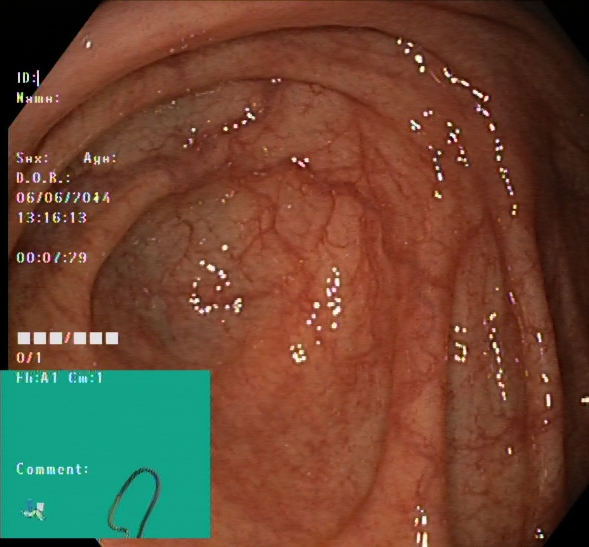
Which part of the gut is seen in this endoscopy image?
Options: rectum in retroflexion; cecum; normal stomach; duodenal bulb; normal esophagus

cecum